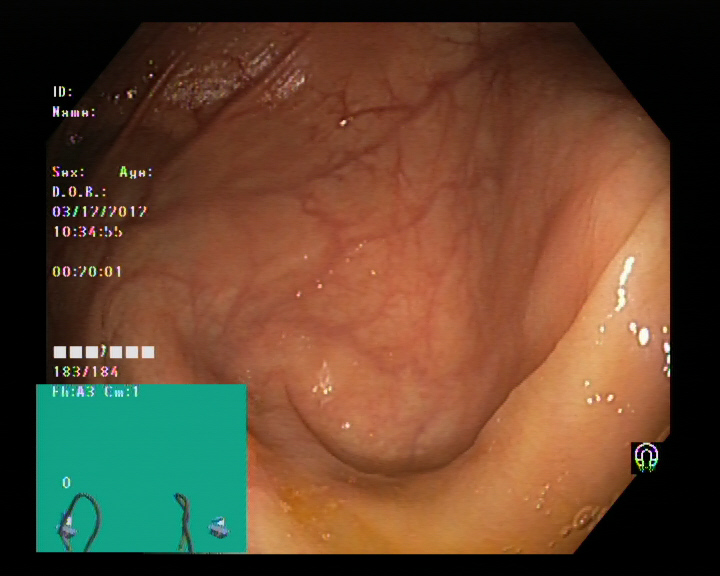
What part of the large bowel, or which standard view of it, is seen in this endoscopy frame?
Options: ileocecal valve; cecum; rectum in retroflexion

cecum